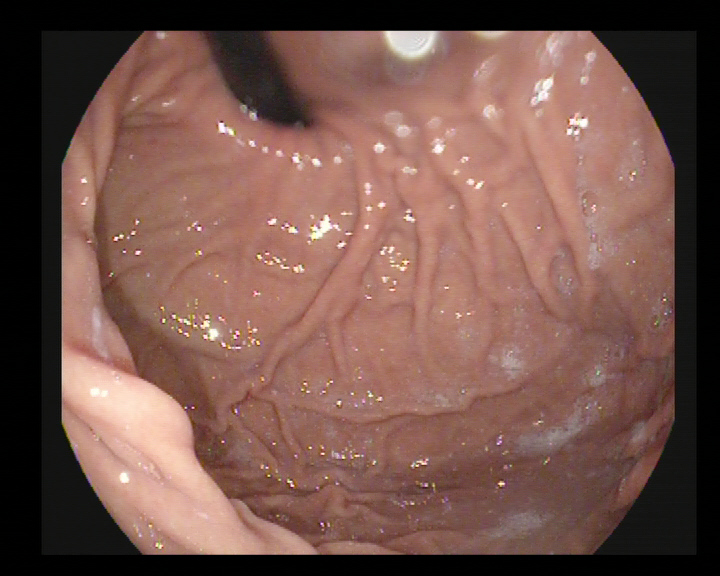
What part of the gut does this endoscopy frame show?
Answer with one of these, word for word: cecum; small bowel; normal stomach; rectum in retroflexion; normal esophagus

normal stomach